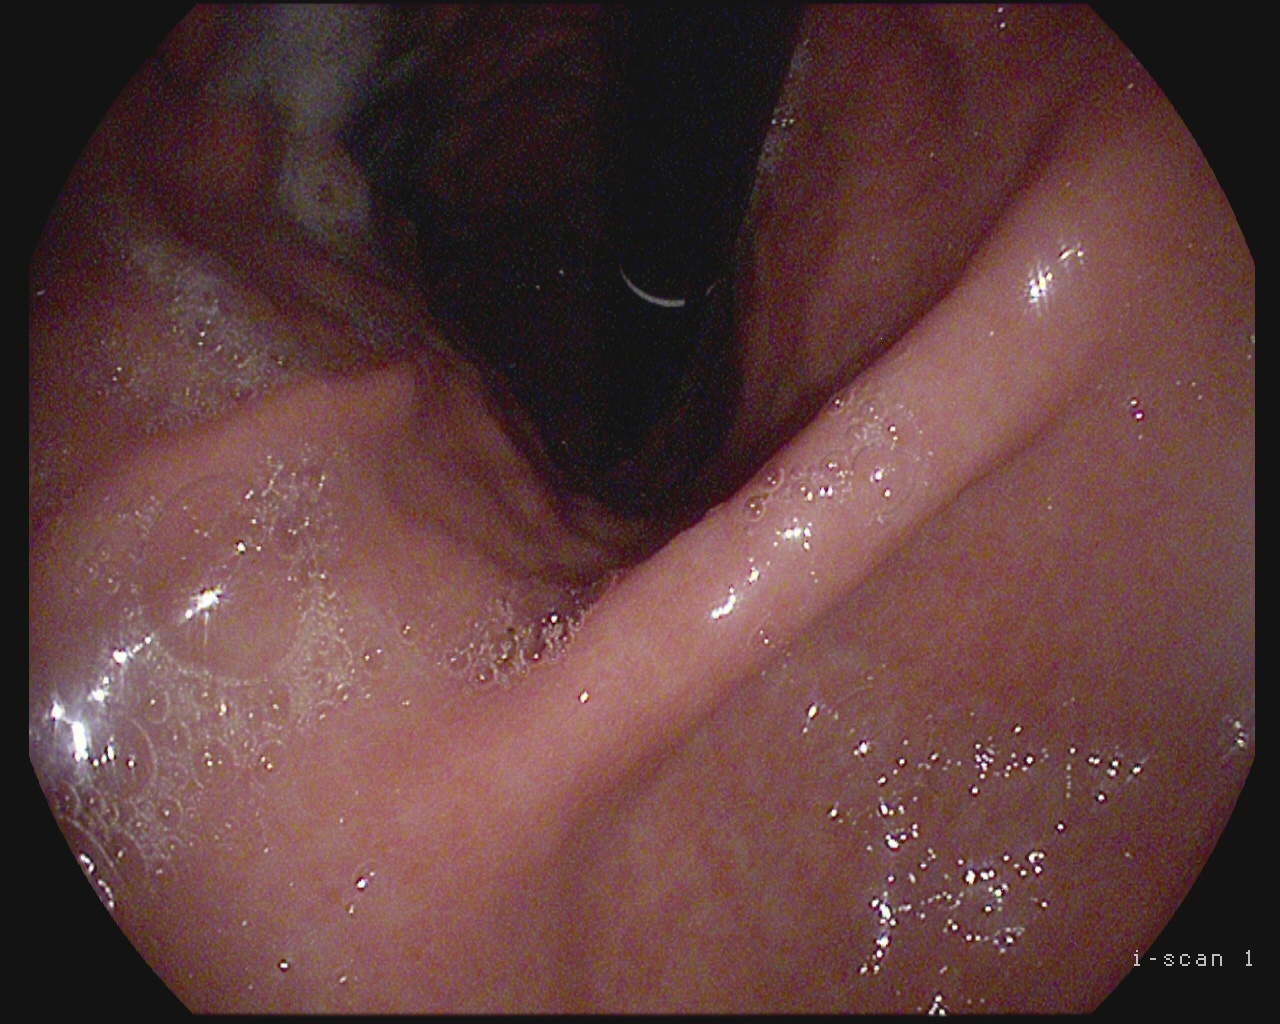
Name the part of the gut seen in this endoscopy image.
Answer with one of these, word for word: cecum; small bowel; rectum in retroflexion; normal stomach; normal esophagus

normal stomach